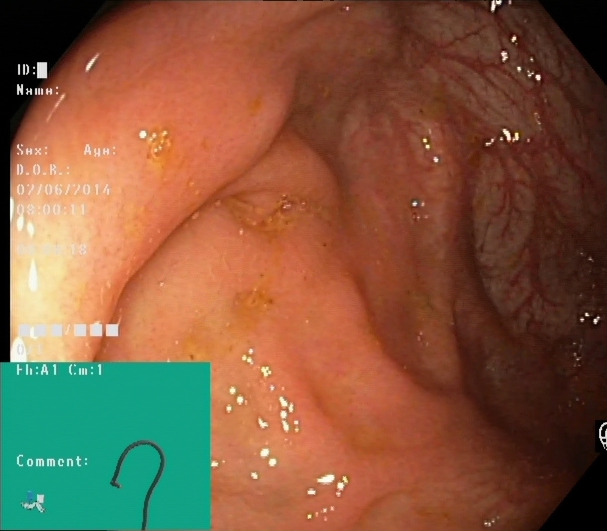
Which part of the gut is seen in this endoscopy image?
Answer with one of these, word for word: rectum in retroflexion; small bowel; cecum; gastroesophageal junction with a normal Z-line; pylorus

cecum